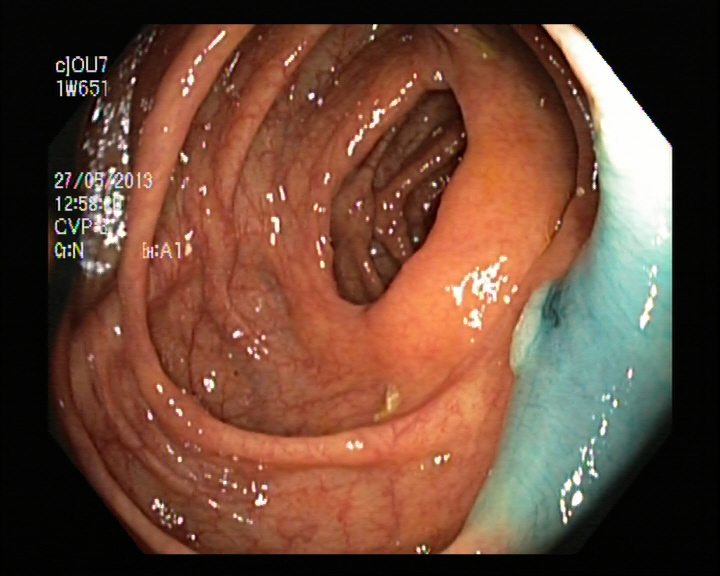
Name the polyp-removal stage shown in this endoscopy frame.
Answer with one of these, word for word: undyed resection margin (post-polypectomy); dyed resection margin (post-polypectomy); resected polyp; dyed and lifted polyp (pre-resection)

dyed and lifted polyp (pre-resection)